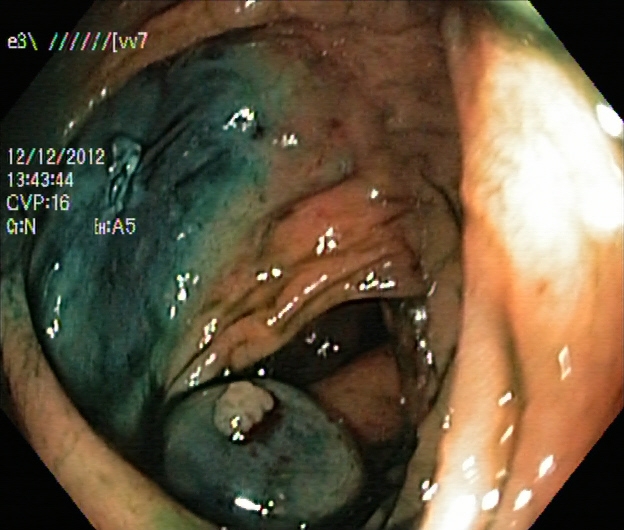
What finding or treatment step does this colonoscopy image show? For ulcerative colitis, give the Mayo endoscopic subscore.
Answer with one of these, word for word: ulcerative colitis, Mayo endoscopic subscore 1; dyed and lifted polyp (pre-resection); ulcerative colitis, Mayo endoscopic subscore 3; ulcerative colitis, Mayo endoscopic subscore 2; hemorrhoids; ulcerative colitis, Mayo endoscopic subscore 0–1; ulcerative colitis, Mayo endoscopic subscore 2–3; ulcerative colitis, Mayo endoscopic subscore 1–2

dyed and lifted polyp (pre-resection)